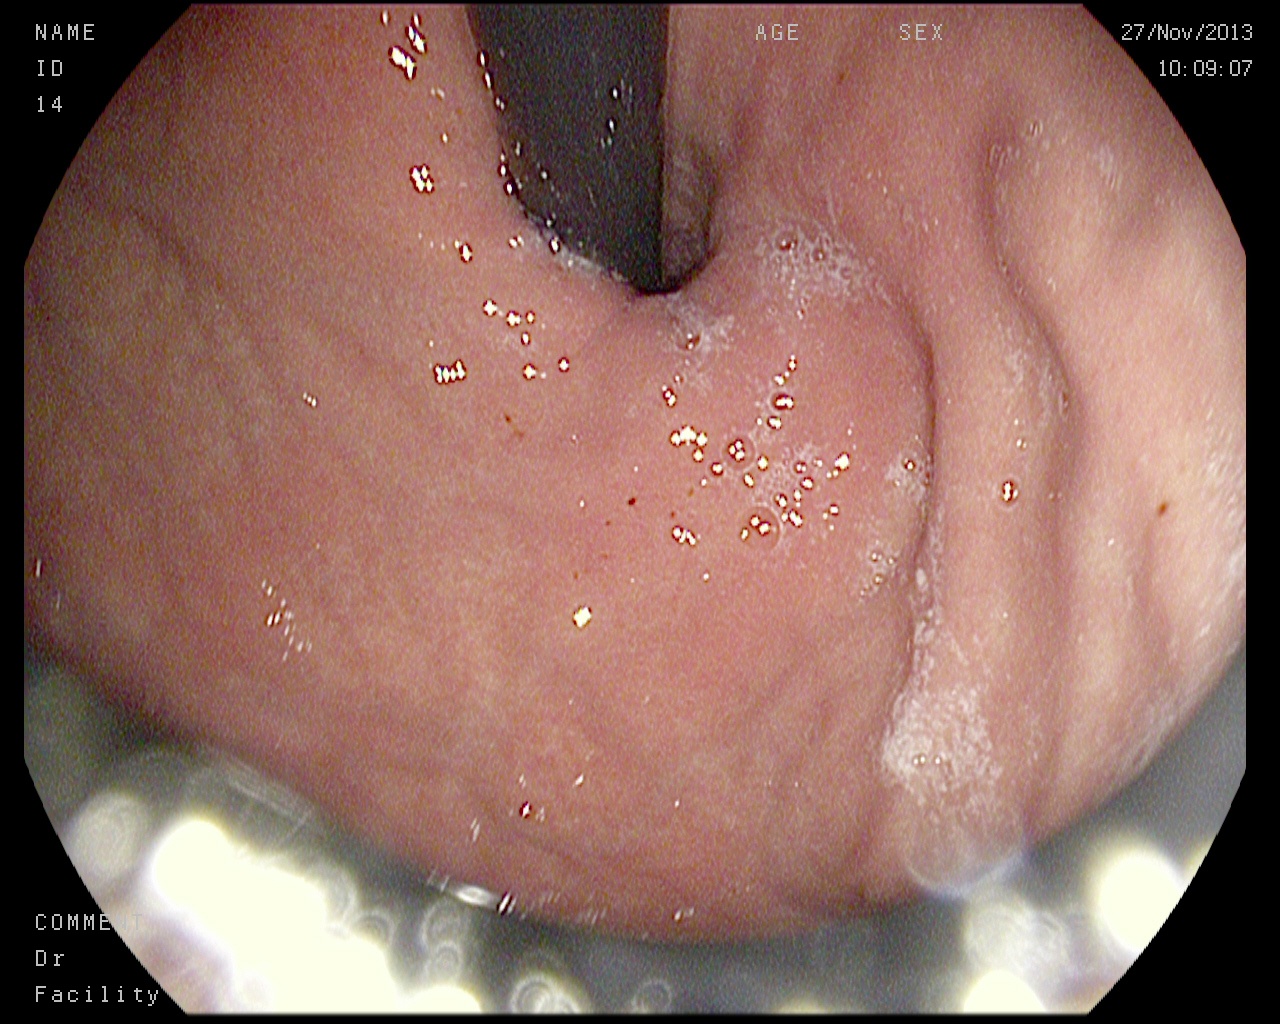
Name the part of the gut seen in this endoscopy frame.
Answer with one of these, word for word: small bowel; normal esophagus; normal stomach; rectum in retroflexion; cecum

normal stomach